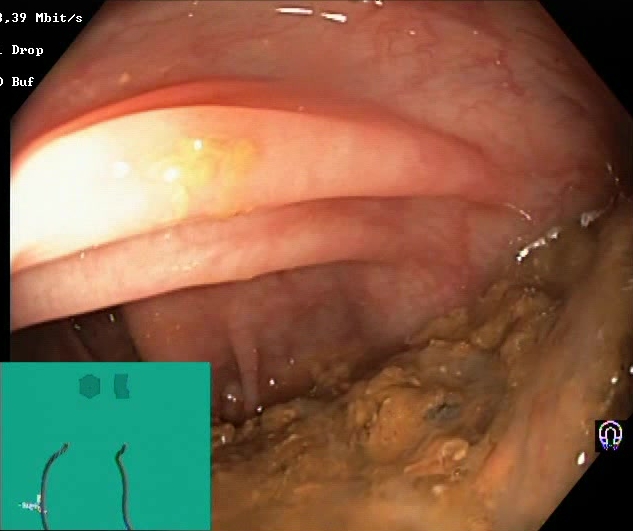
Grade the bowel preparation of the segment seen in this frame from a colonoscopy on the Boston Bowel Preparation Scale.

Boston Bowel Preparation Scale score 0–1 (inadequate preparation)